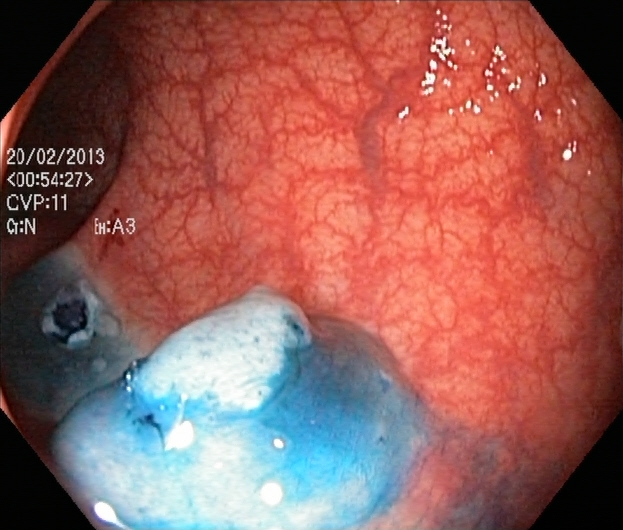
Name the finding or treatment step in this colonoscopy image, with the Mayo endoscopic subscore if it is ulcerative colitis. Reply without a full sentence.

dyed and lifted polyp (pre-resection)